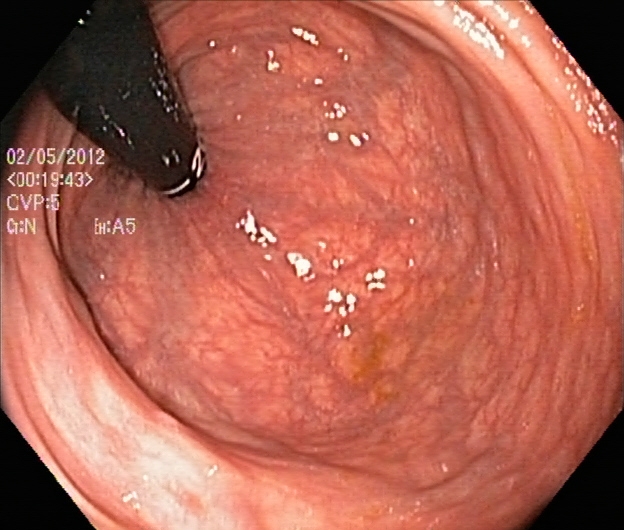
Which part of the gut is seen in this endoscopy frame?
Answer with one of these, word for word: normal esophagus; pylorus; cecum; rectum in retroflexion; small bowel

rectum in retroflexion